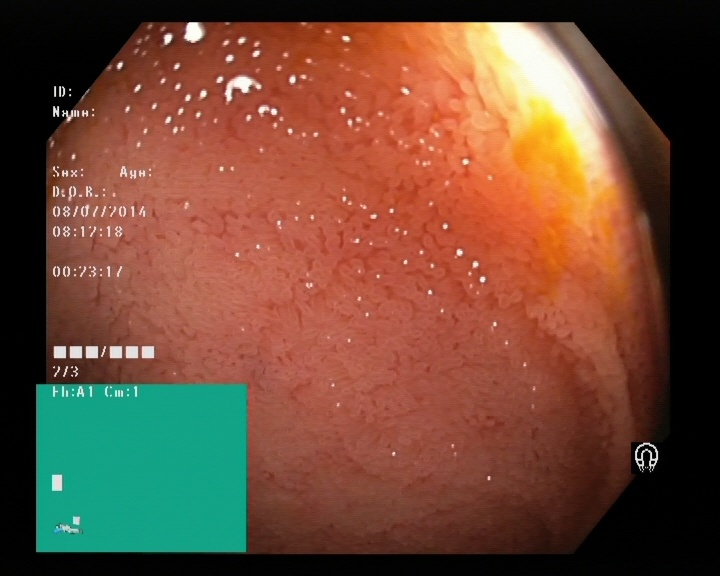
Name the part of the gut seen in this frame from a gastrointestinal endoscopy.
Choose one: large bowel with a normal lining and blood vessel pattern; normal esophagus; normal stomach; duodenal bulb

large bowel with a normal lining and blood vessel pattern